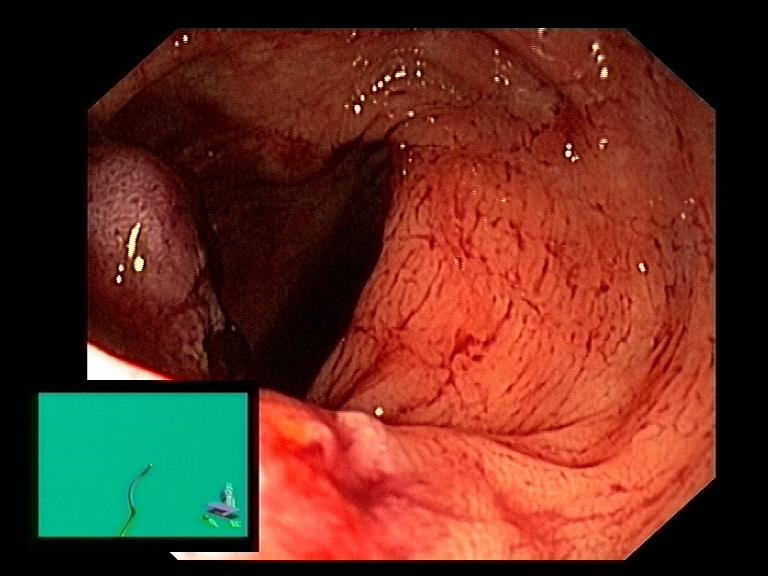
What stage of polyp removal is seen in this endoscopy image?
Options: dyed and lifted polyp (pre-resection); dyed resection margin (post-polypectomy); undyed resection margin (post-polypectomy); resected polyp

resected polyp